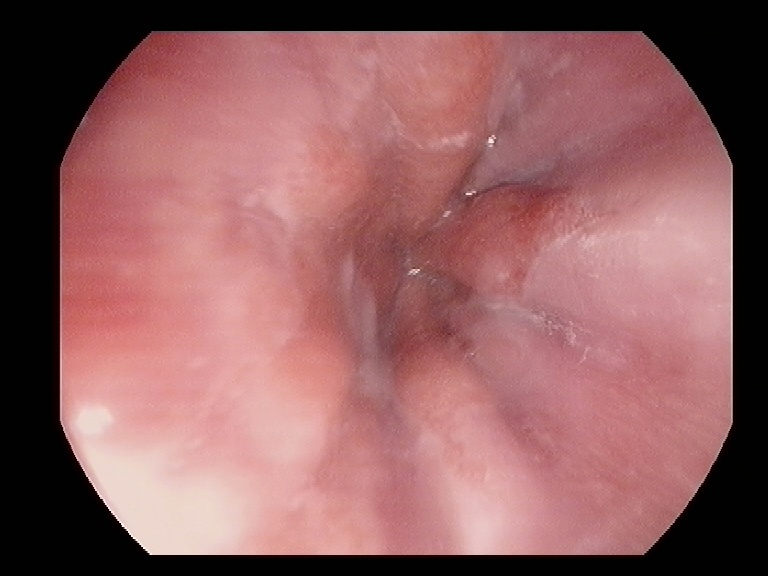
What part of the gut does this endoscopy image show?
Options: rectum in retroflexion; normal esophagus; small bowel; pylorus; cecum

normal esophagus